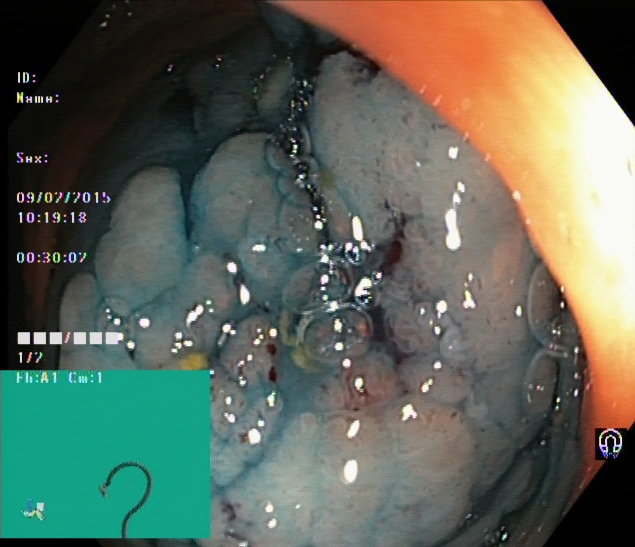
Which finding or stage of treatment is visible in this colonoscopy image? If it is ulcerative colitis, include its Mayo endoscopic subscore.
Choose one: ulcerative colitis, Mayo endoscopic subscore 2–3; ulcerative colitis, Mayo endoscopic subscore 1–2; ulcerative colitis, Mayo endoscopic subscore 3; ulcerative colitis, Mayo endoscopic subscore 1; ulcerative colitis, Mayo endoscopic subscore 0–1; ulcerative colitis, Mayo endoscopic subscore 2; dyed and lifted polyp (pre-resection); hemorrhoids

dyed and lifted polyp (pre-resection)